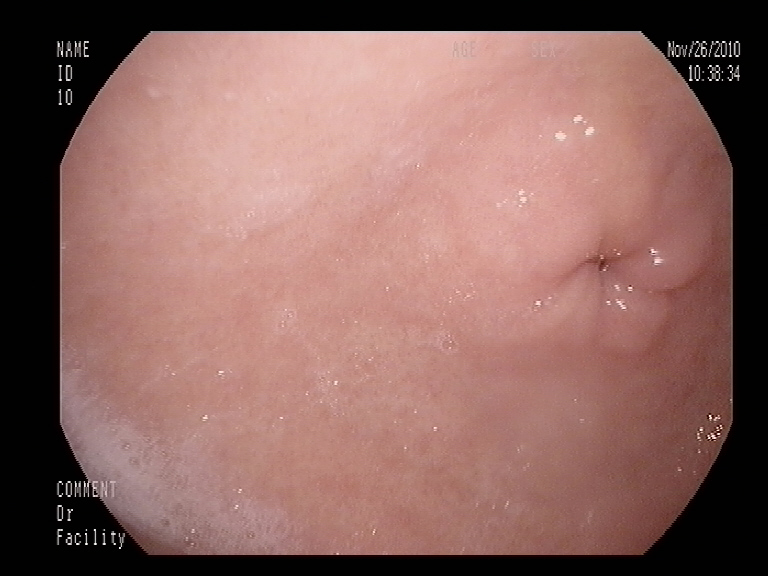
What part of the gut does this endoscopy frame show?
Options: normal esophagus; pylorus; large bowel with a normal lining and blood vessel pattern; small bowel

pylorus